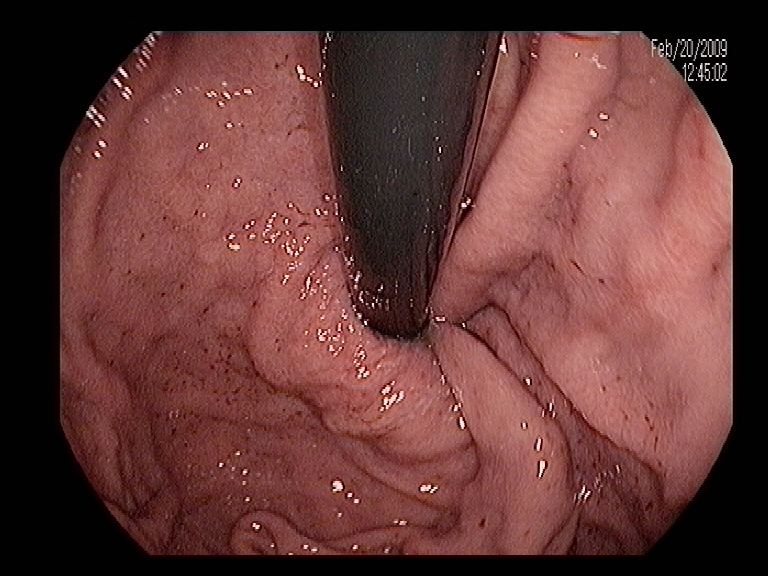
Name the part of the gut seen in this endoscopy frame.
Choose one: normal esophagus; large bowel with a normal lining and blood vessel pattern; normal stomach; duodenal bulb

normal stomach